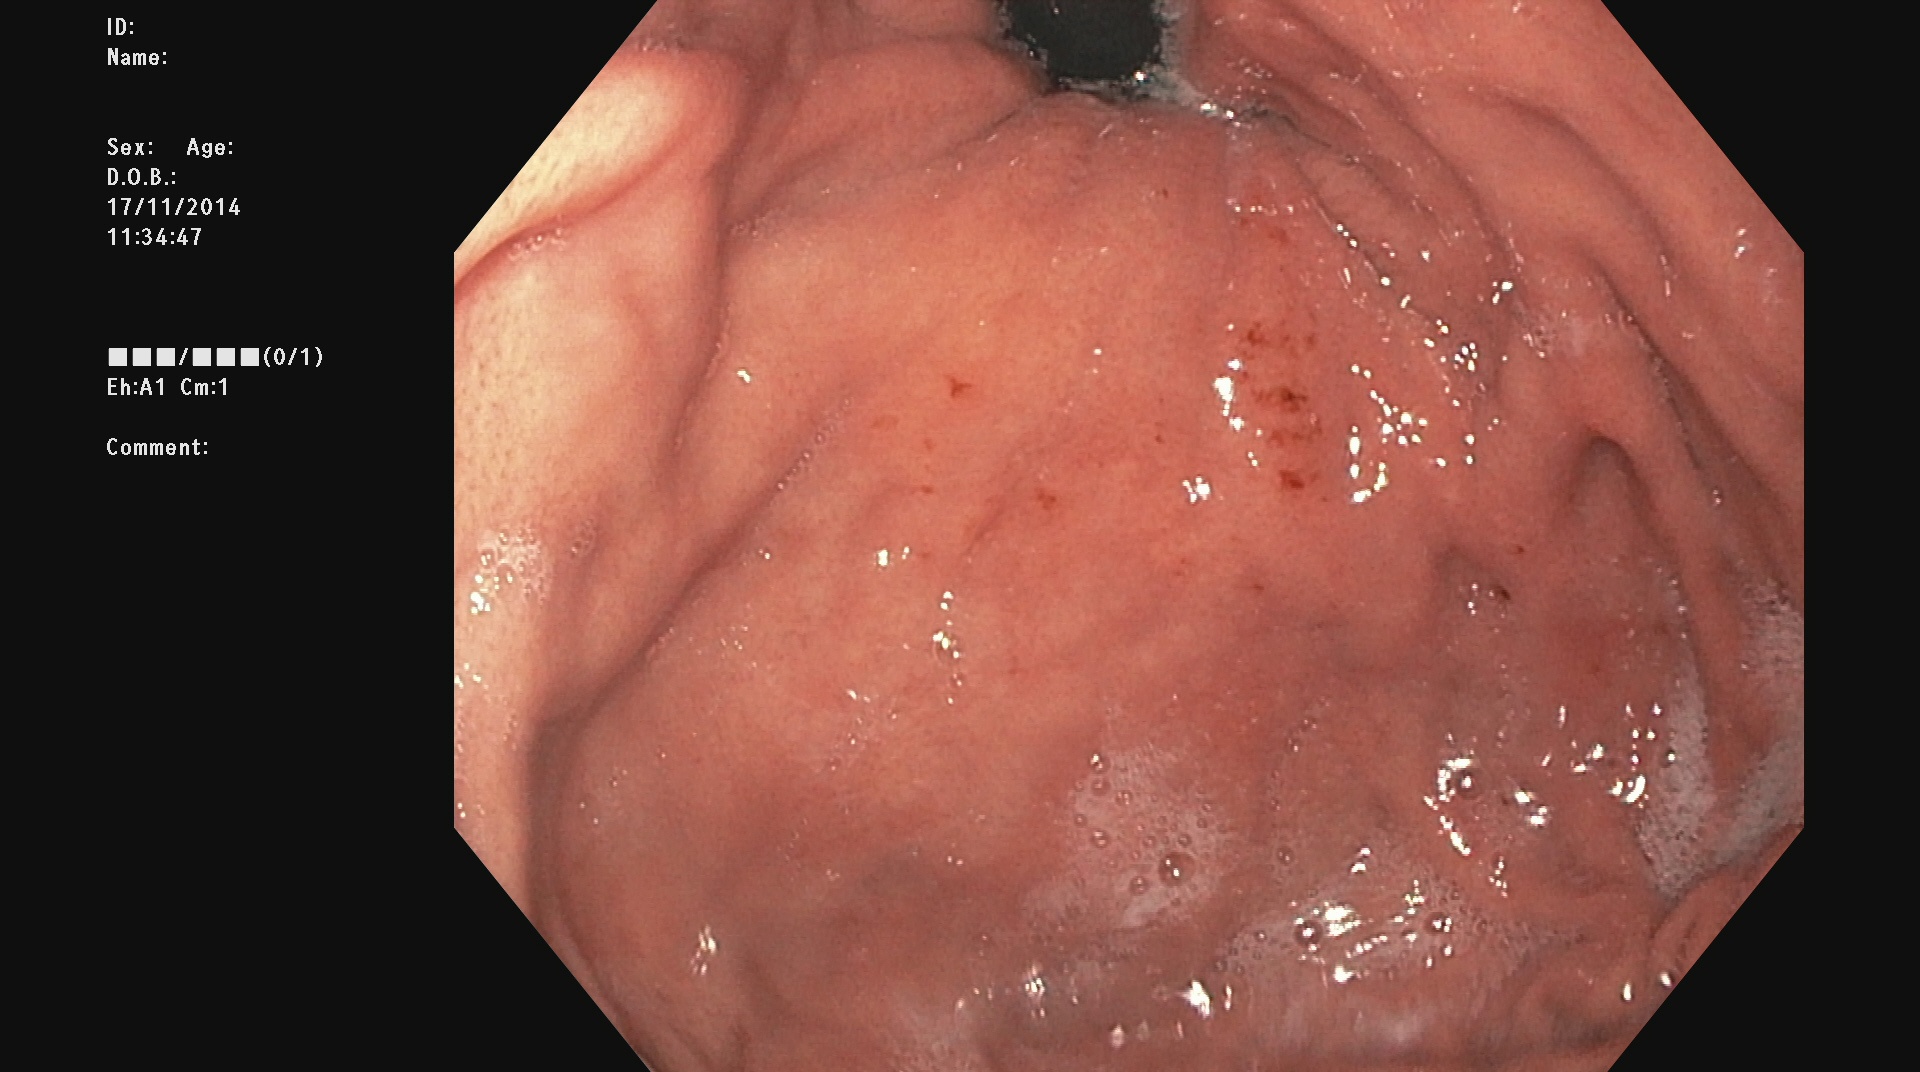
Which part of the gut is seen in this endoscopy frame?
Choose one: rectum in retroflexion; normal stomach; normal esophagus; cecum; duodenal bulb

normal stomach